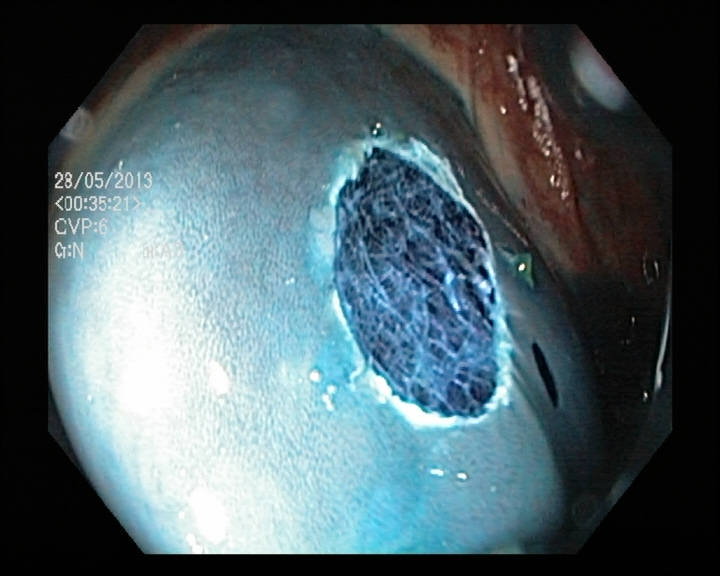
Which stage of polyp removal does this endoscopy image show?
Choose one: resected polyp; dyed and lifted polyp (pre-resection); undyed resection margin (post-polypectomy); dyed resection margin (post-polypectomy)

dyed resection margin (post-polypectomy)